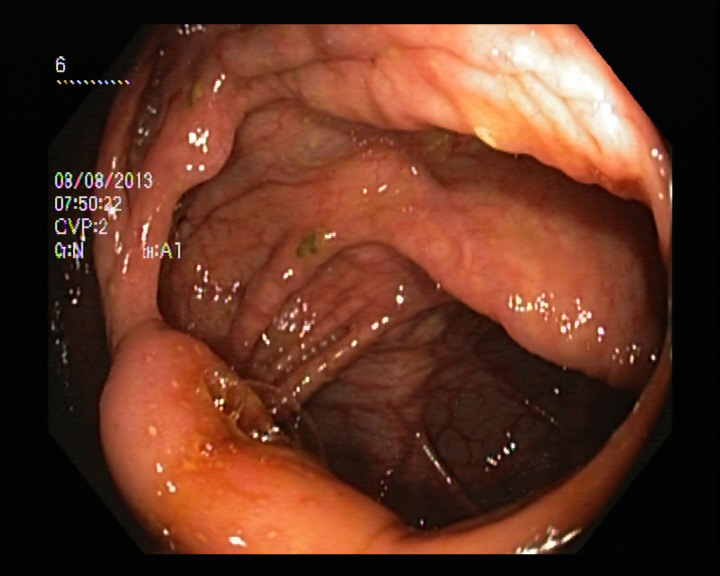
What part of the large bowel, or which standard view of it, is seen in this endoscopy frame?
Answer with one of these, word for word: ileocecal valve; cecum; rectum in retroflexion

ileocecal valve